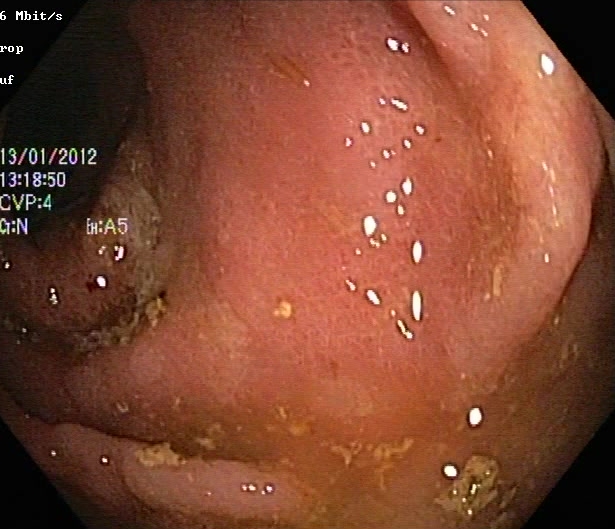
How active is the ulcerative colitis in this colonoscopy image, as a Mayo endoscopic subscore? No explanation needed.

ulcerative colitis, Mayo endoscopic subscore 2